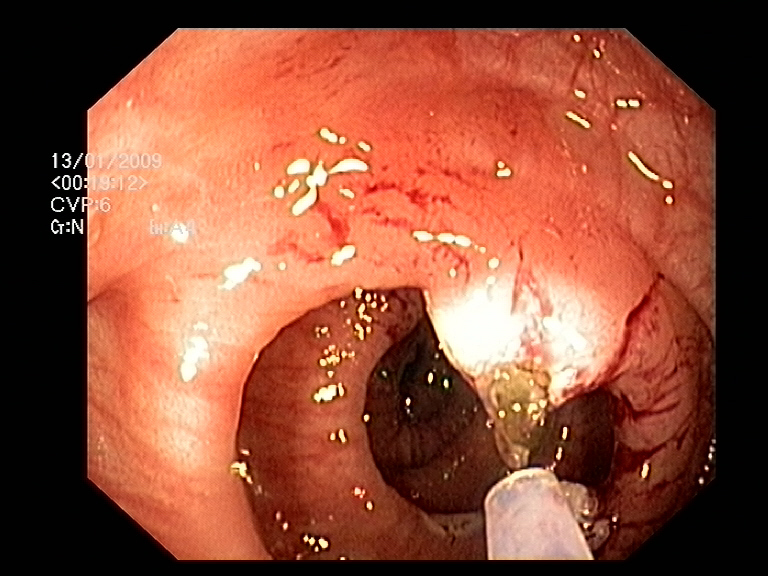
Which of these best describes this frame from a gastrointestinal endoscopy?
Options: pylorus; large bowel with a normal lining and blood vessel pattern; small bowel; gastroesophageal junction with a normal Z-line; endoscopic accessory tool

endoscopic accessory tool